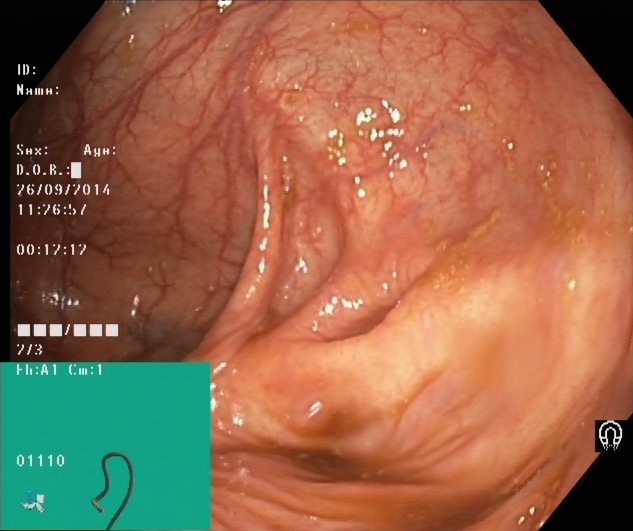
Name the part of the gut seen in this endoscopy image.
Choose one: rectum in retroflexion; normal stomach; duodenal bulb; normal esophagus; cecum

cecum